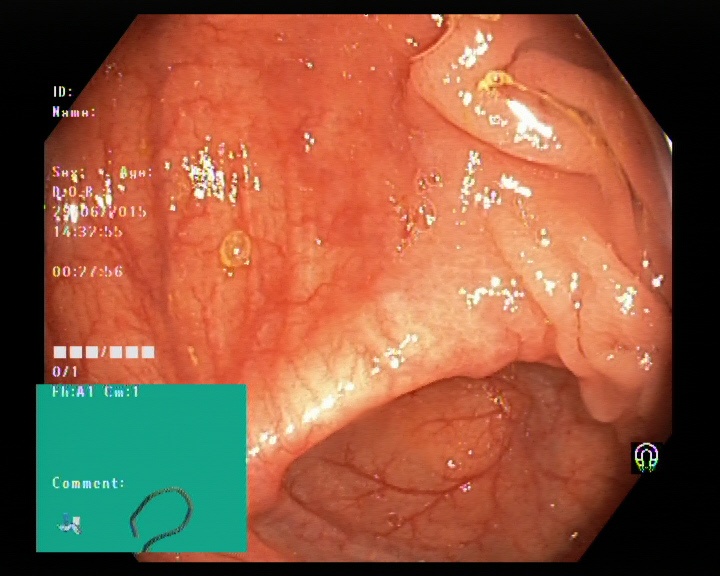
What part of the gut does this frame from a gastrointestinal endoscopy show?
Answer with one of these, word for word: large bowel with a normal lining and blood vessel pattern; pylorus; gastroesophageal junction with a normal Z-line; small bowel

large bowel with a normal lining and blood vessel pattern